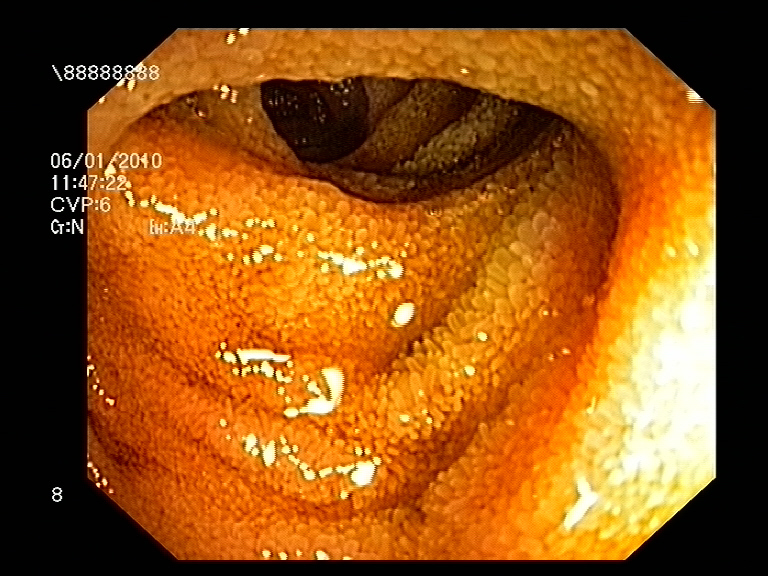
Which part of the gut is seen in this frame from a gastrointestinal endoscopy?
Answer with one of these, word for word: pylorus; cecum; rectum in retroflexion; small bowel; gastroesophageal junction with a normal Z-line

small bowel